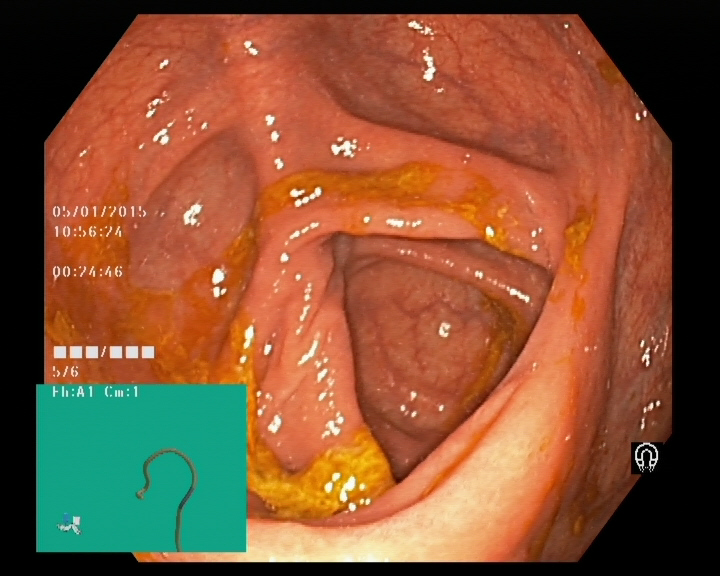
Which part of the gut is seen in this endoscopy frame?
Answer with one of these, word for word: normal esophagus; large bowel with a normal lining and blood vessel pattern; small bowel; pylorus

large bowel with a normal lining and blood vessel pattern